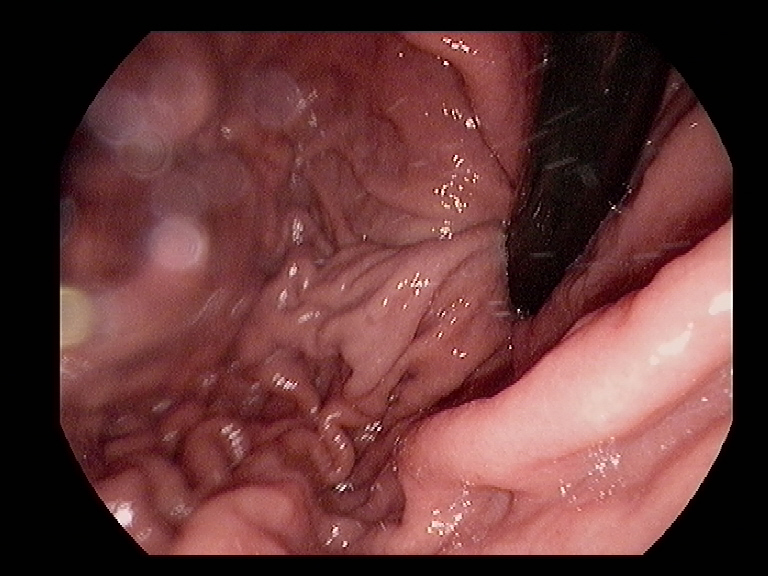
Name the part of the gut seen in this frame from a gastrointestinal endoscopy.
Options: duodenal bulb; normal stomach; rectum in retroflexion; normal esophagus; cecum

normal stomach